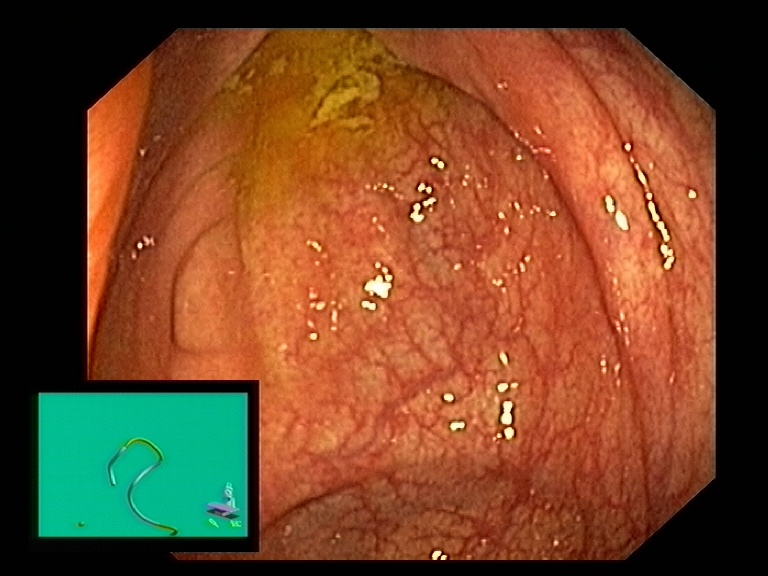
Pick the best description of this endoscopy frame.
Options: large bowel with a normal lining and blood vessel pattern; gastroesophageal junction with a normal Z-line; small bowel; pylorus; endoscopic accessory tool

large bowel with a normal lining and blood vessel pattern